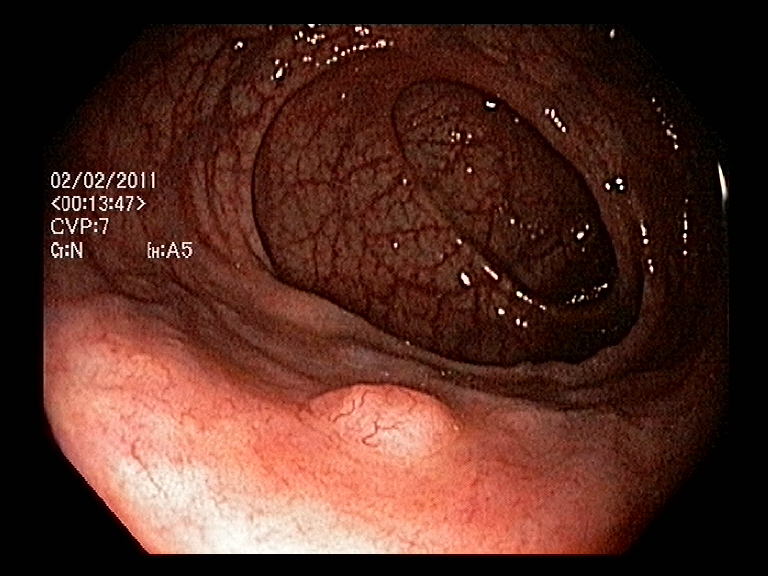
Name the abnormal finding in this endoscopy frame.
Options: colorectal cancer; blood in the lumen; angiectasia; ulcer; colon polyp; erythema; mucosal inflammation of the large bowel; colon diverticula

colon polyp